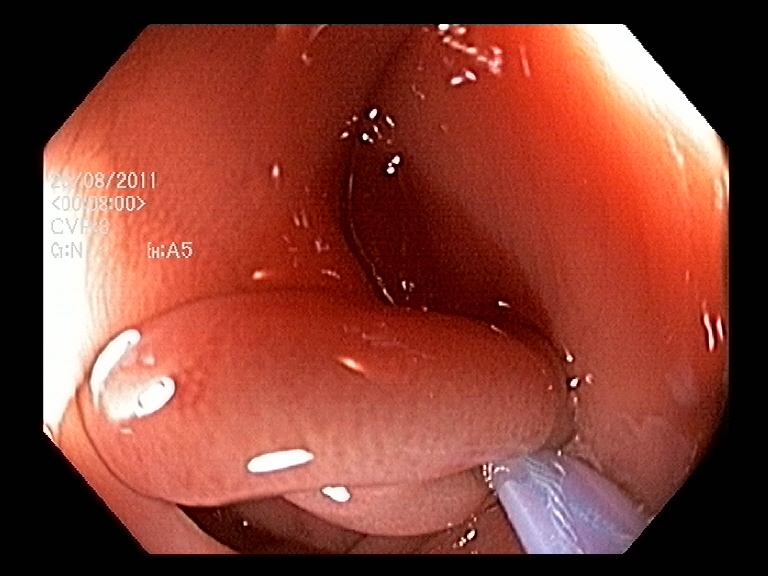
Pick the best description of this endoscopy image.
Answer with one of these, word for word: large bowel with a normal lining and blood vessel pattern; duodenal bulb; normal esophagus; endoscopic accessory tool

endoscopic accessory tool